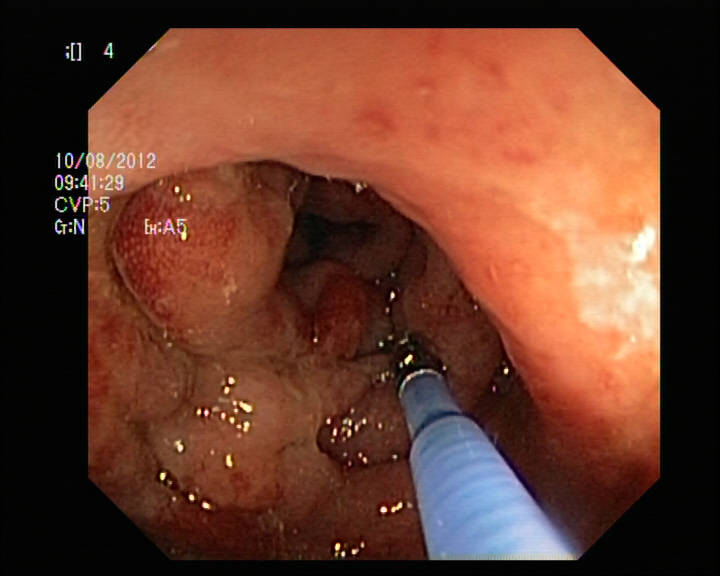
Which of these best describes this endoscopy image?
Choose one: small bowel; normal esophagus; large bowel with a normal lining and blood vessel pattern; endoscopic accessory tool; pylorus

endoscopic accessory tool